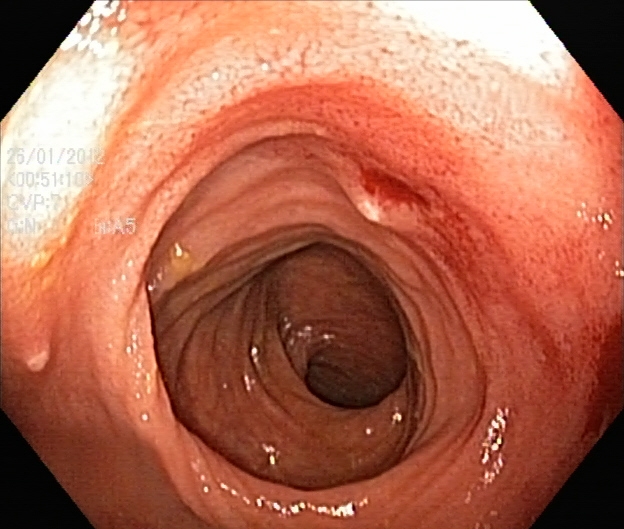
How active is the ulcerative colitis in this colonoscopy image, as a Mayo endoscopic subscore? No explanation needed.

ulcerative colitis, Mayo endoscopic subscore 1